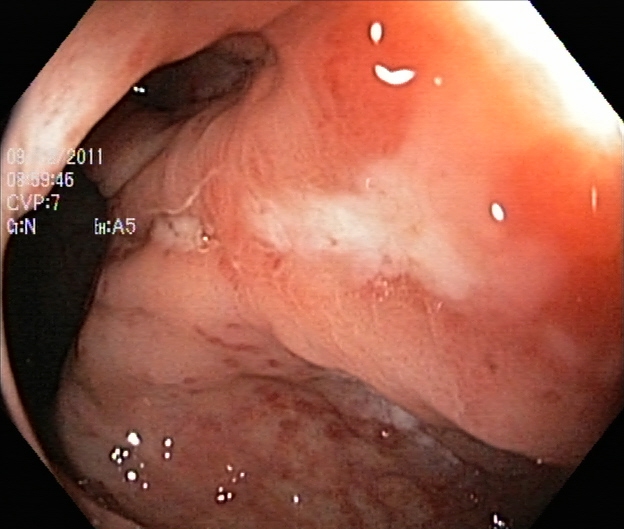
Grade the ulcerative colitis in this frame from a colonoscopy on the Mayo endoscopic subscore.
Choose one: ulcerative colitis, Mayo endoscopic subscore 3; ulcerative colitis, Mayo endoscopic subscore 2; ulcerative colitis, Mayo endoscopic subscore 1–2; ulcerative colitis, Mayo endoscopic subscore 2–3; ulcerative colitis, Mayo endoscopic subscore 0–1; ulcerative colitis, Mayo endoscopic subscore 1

ulcerative colitis, Mayo endoscopic subscore 2